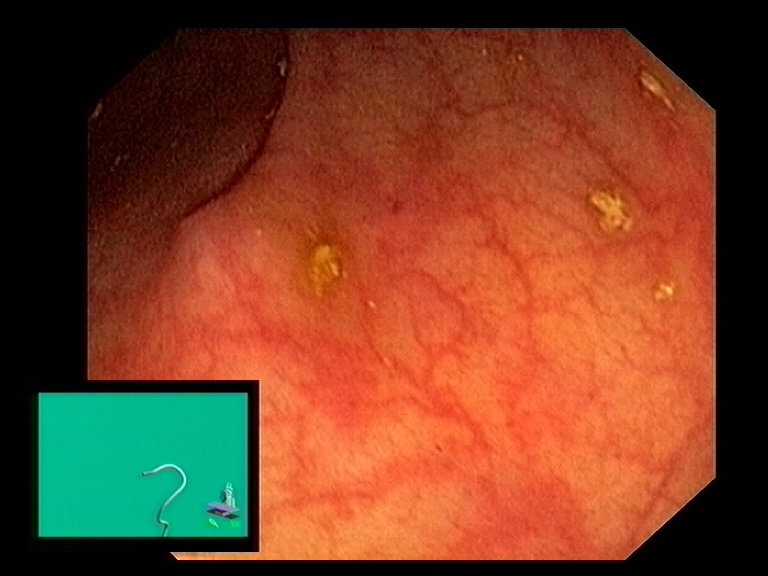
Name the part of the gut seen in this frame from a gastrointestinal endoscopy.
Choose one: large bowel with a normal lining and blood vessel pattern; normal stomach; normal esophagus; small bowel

large bowel with a normal lining and blood vessel pattern